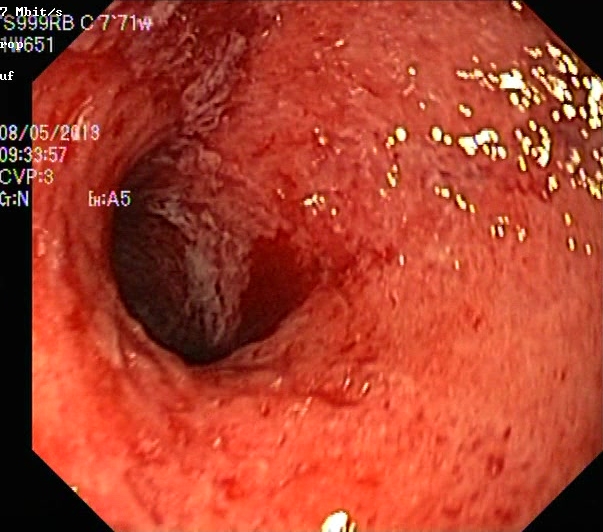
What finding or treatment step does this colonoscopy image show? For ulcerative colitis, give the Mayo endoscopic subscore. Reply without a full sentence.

ulcerative colitis, Mayo endoscopic subscore 3